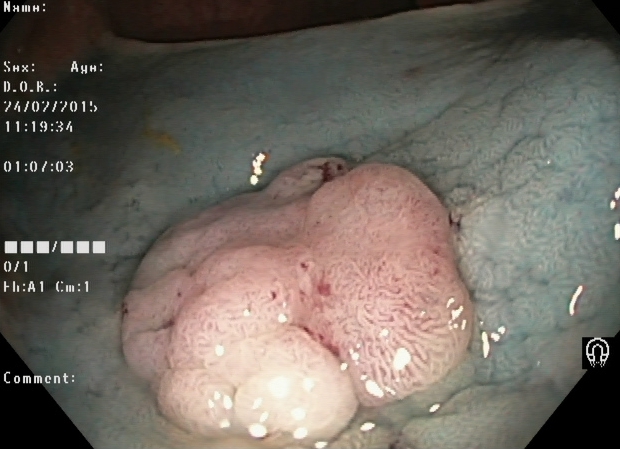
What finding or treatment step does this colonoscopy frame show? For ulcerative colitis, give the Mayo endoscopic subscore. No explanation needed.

dyed and lifted polyp (pre-resection)